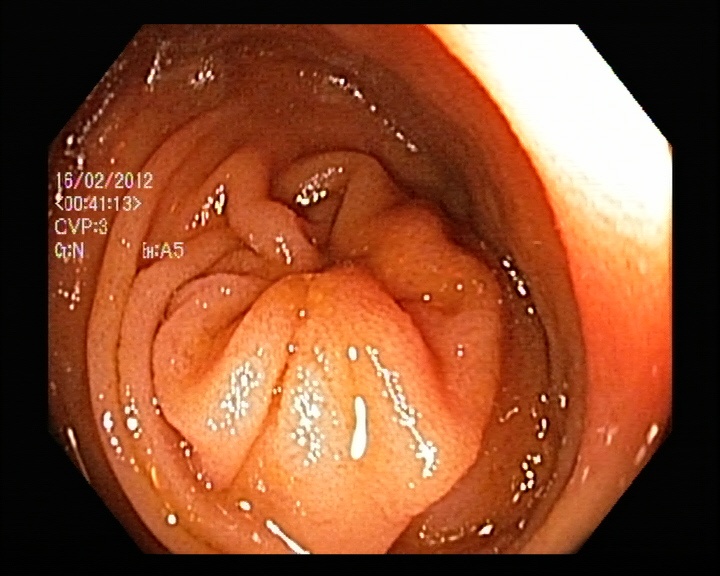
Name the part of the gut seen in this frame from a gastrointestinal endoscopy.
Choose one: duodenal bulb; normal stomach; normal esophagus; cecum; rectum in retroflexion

normal stomach